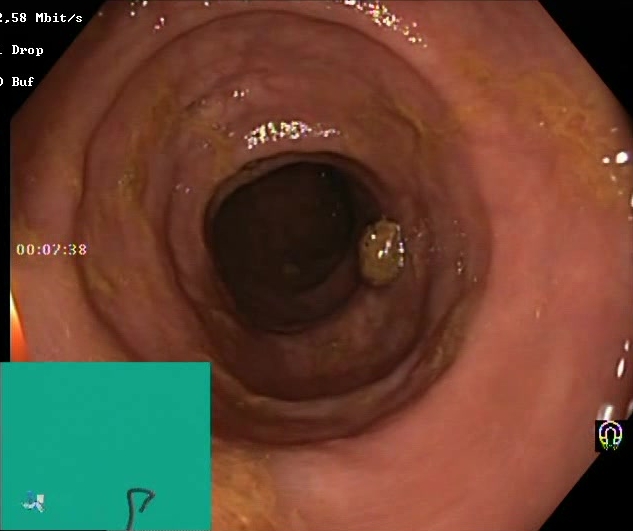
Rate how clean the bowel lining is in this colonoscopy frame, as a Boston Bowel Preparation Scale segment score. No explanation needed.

Boston Bowel Preparation Scale score 2–3 (adequate preparation)